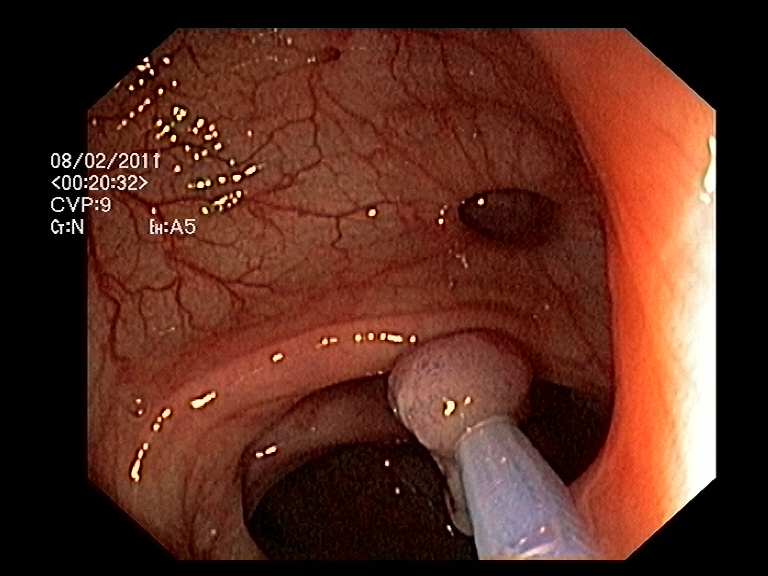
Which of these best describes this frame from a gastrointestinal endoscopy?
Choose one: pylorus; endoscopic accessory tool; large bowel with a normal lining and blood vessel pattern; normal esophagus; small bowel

endoscopic accessory tool